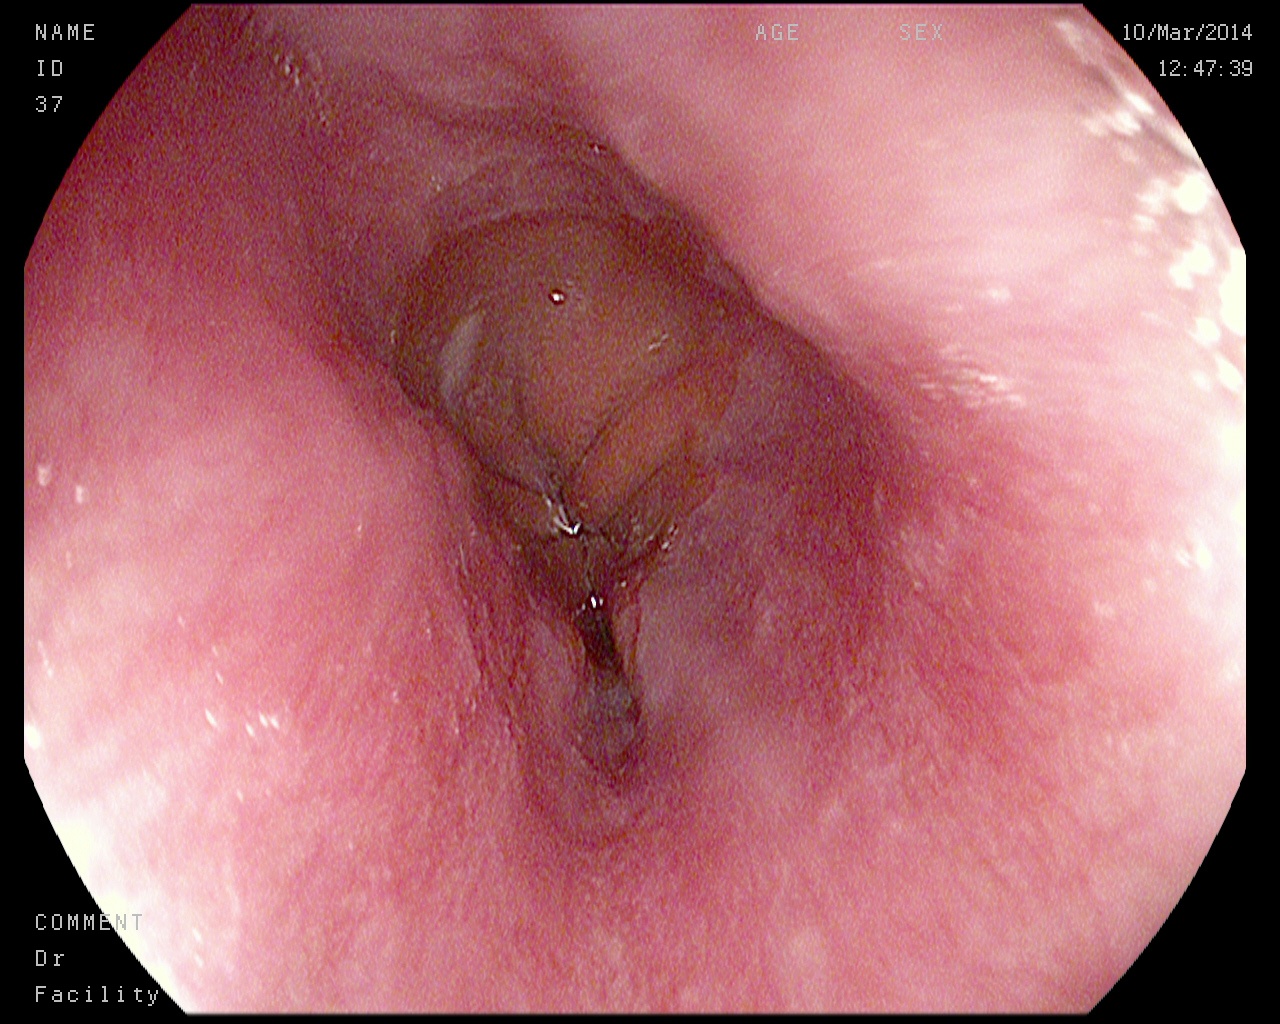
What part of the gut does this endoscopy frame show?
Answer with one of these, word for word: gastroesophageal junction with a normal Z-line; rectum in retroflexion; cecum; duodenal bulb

gastroesophageal junction with a normal Z-line